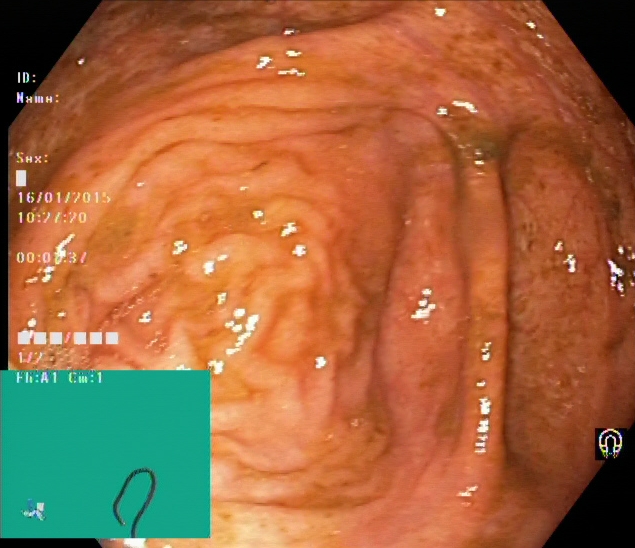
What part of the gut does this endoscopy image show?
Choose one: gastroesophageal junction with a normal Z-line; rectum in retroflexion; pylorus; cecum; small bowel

cecum